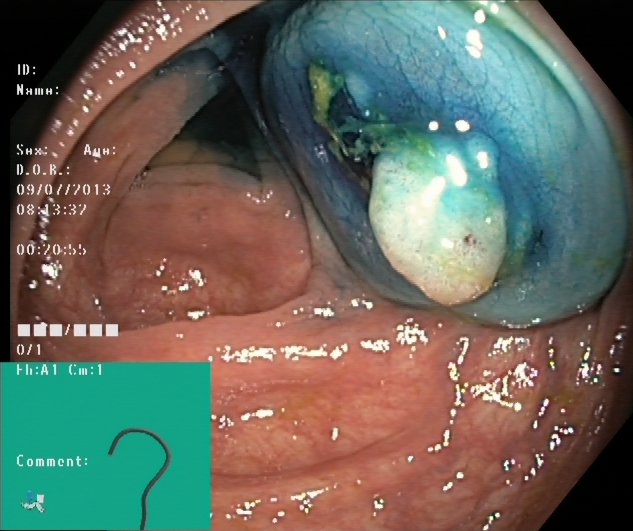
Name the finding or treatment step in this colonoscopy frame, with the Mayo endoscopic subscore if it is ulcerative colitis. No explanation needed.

dyed and lifted polyp (pre-resection)